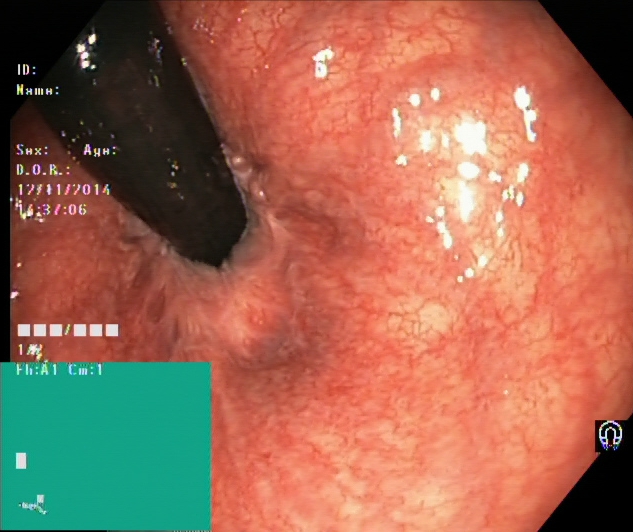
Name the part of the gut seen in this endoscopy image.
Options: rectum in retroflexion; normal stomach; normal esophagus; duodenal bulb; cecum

rectum in retroflexion